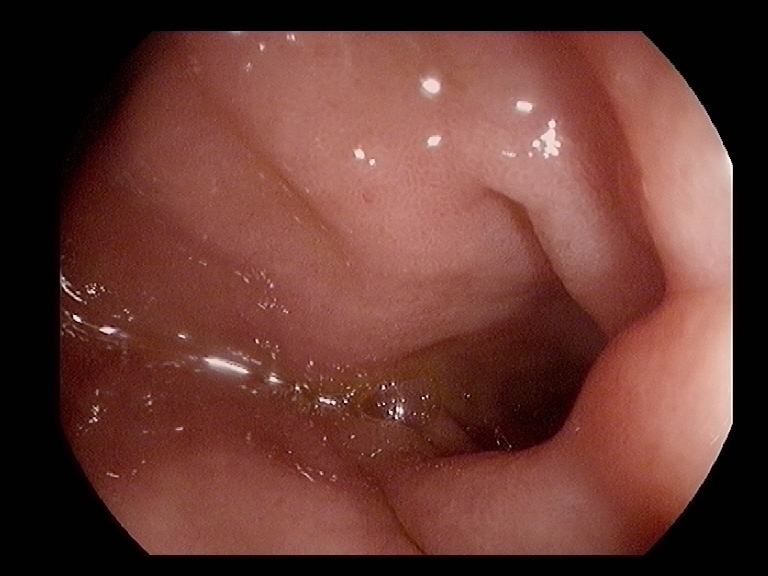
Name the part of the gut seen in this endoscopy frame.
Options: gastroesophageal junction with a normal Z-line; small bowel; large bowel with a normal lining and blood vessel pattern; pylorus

small bowel